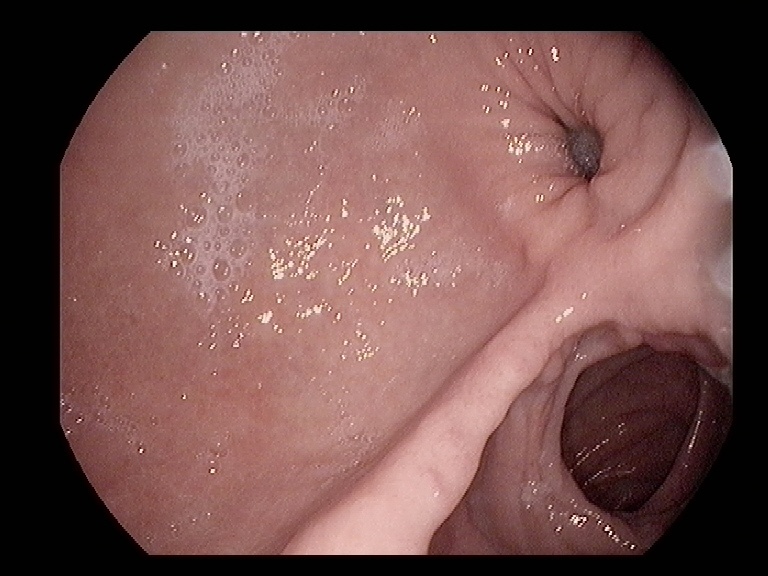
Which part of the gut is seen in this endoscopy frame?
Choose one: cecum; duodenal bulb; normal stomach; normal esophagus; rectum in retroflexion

normal stomach